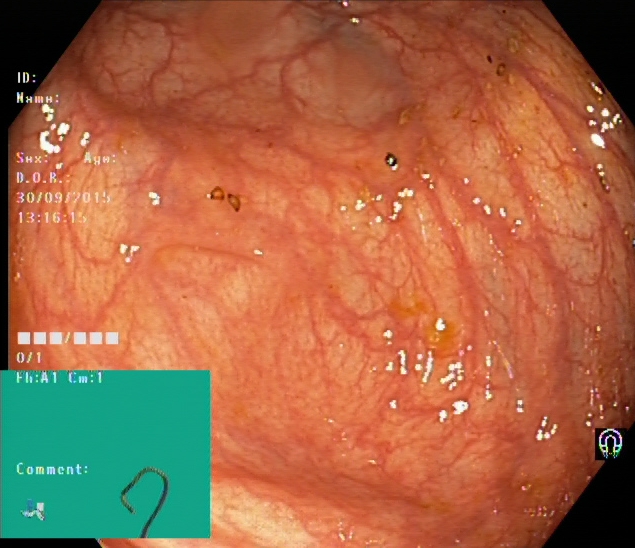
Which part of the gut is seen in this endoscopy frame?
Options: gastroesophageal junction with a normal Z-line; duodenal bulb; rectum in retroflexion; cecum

cecum